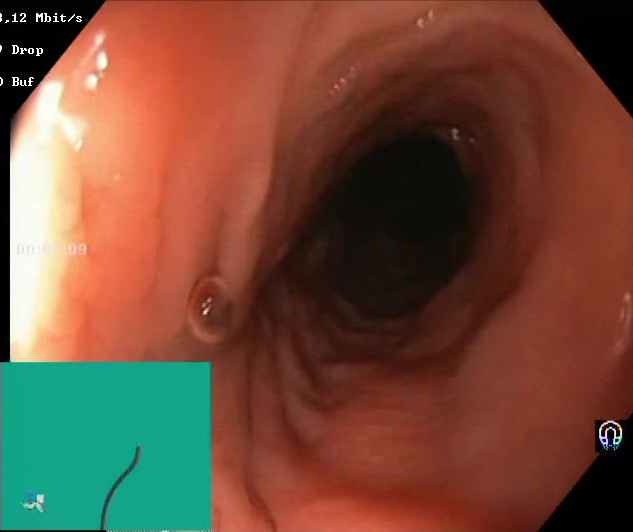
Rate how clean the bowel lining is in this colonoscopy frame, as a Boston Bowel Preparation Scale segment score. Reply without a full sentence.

Boston Bowel Preparation Scale score 2–3 (adequate preparation)